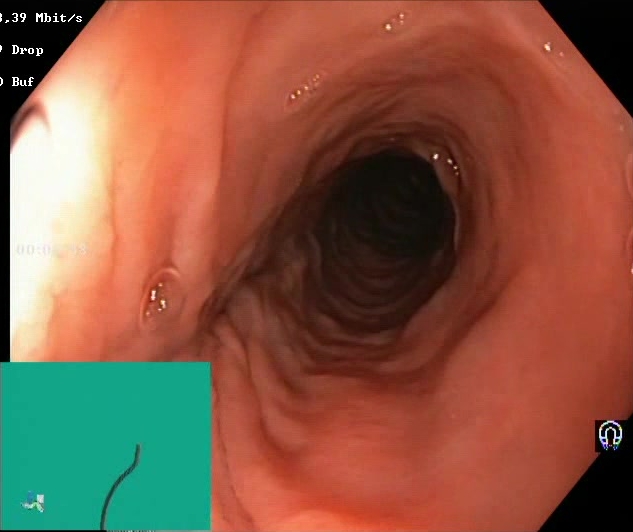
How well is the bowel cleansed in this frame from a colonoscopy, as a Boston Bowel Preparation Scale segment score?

Boston Bowel Preparation Scale score 2–3 (adequate preparation)